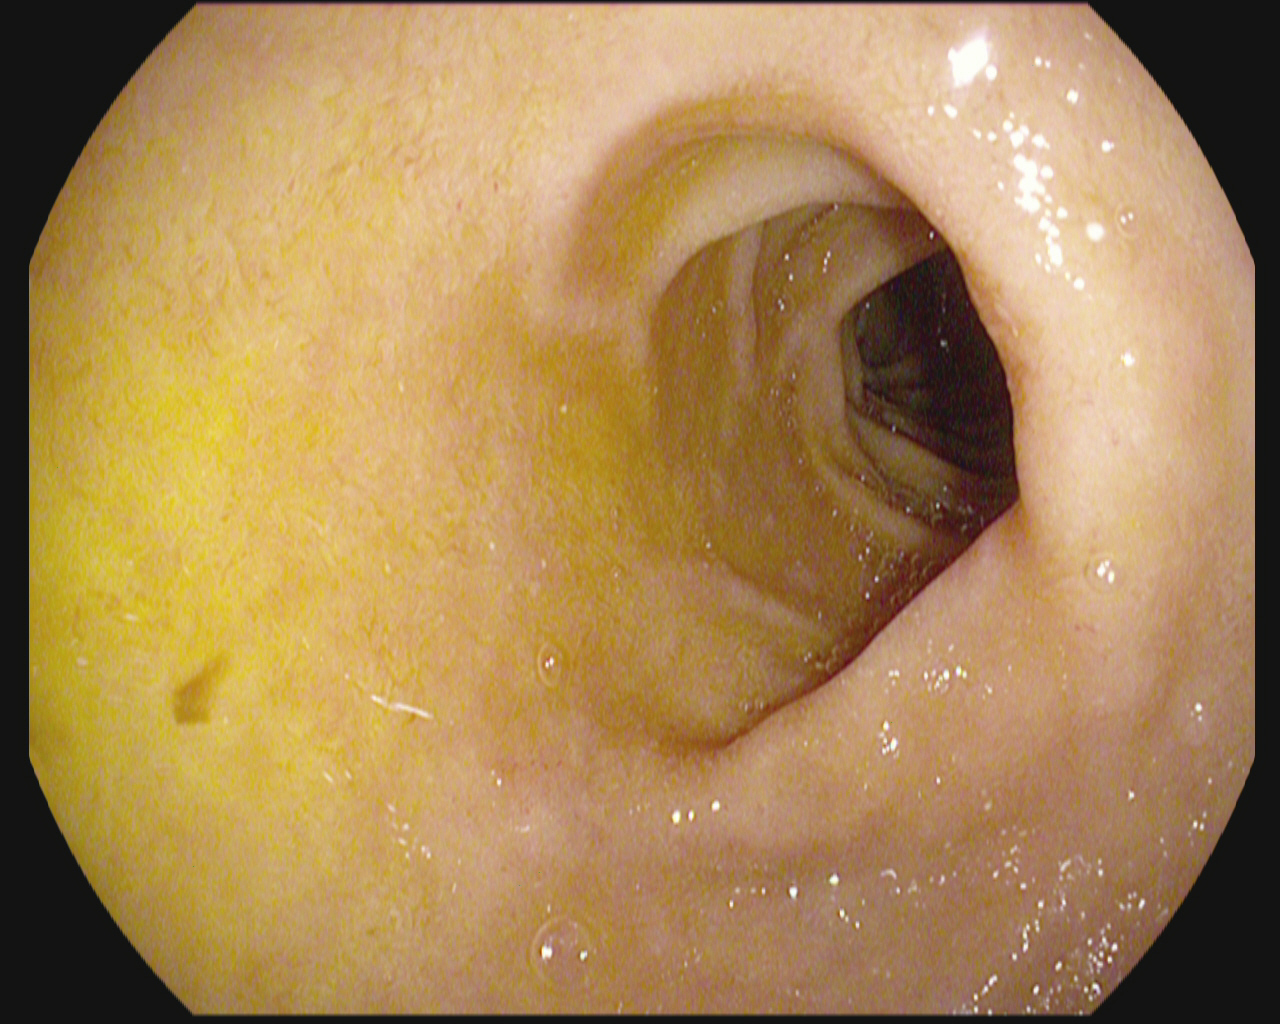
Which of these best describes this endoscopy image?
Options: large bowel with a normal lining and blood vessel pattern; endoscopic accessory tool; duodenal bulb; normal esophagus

duodenal bulb